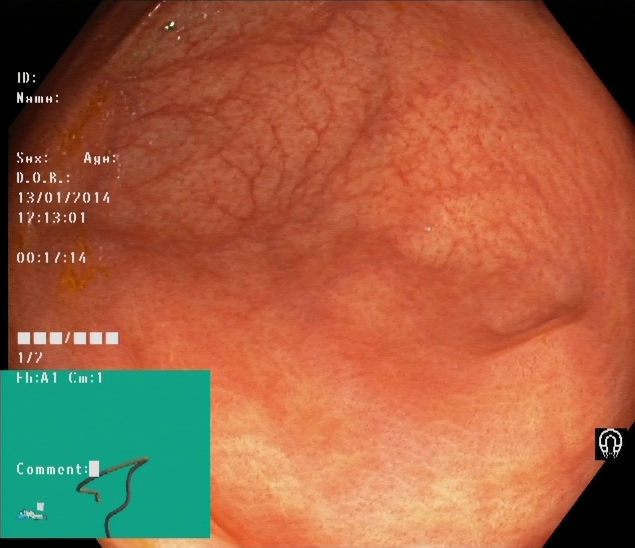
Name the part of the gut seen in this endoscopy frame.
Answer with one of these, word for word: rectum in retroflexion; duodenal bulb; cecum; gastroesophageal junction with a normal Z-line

cecum